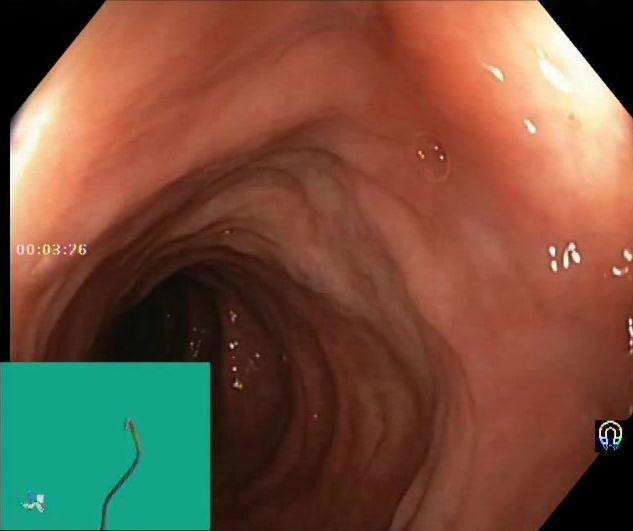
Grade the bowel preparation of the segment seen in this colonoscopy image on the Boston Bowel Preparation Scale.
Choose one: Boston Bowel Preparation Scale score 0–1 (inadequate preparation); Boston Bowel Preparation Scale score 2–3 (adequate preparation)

Boston Bowel Preparation Scale score 2–3 (adequate preparation)